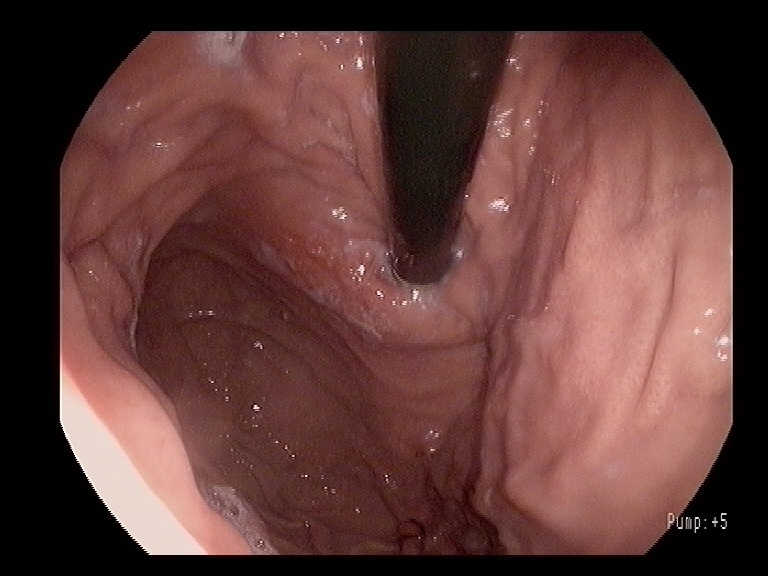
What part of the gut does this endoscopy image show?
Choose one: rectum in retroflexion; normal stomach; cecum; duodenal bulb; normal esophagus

normal stomach